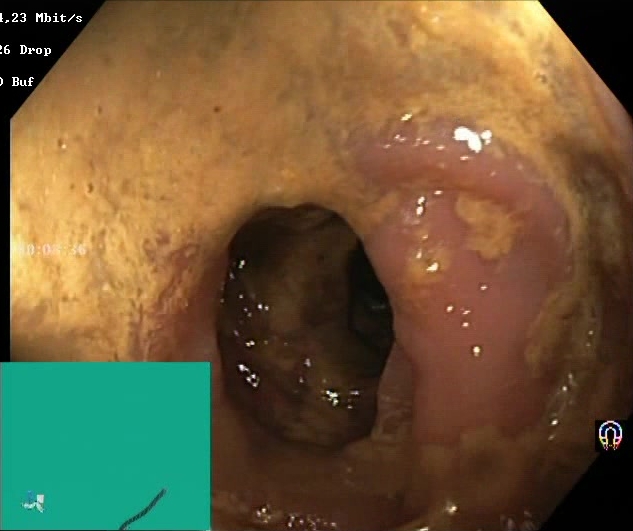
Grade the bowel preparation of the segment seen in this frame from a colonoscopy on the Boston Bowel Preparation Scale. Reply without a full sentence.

Boston Bowel Preparation Scale score 0–1 (inadequate preparation)